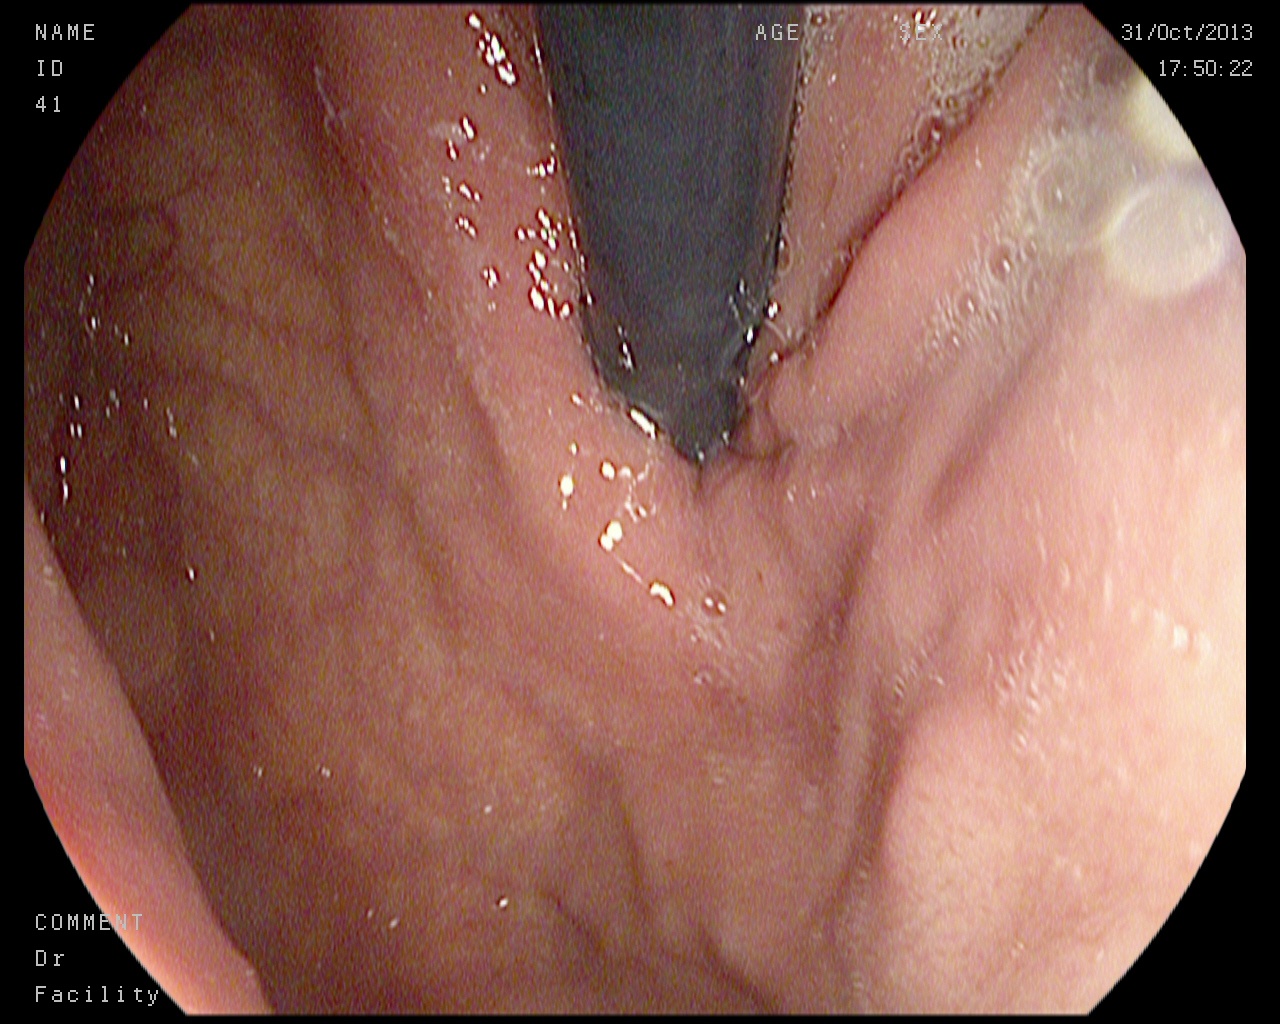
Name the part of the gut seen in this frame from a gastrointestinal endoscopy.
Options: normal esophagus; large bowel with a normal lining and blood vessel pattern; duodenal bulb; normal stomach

normal stomach